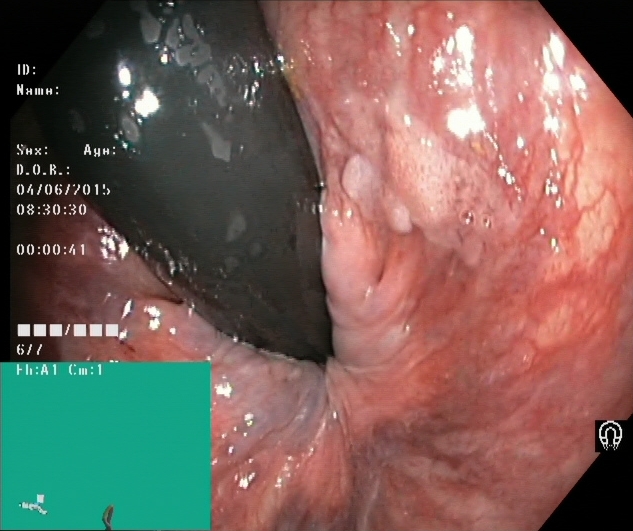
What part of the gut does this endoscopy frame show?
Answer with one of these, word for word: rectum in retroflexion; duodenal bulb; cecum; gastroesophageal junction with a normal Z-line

rectum in retroflexion